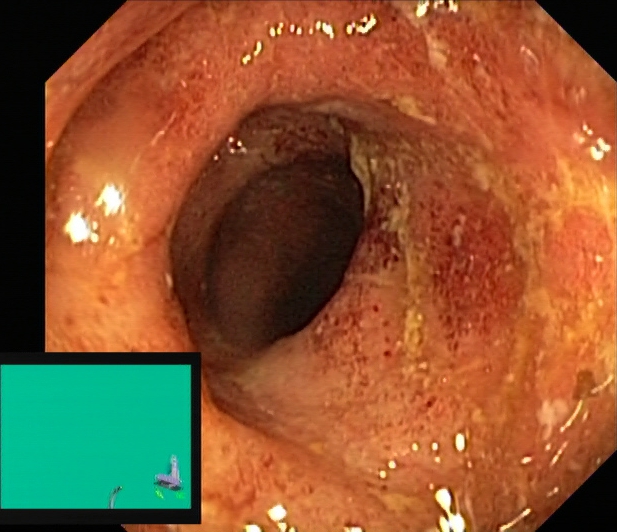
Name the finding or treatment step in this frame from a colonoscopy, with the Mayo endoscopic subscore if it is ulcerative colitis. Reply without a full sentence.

ulcerative colitis, Mayo endoscopic subscore 2–3